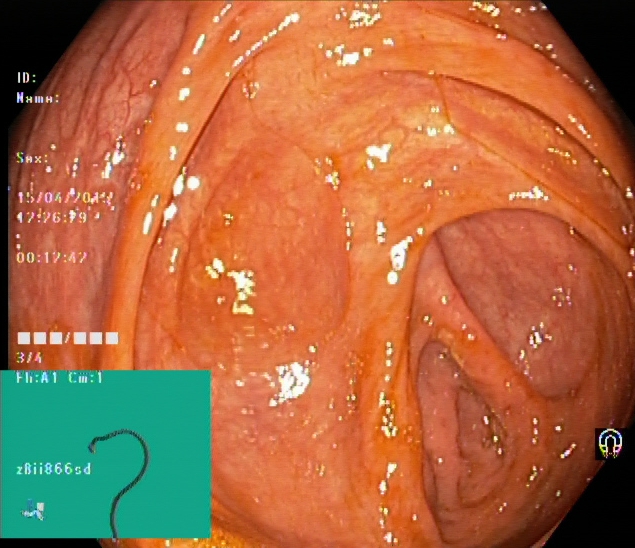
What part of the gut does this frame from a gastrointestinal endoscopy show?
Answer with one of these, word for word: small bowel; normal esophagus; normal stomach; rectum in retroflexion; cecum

cecum